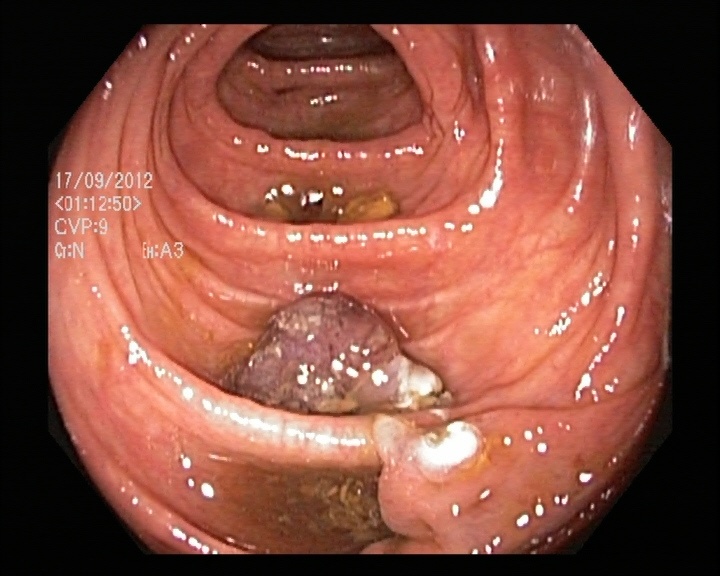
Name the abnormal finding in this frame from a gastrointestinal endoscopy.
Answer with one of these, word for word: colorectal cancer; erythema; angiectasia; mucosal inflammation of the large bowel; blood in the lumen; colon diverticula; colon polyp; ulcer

colorectal cancer